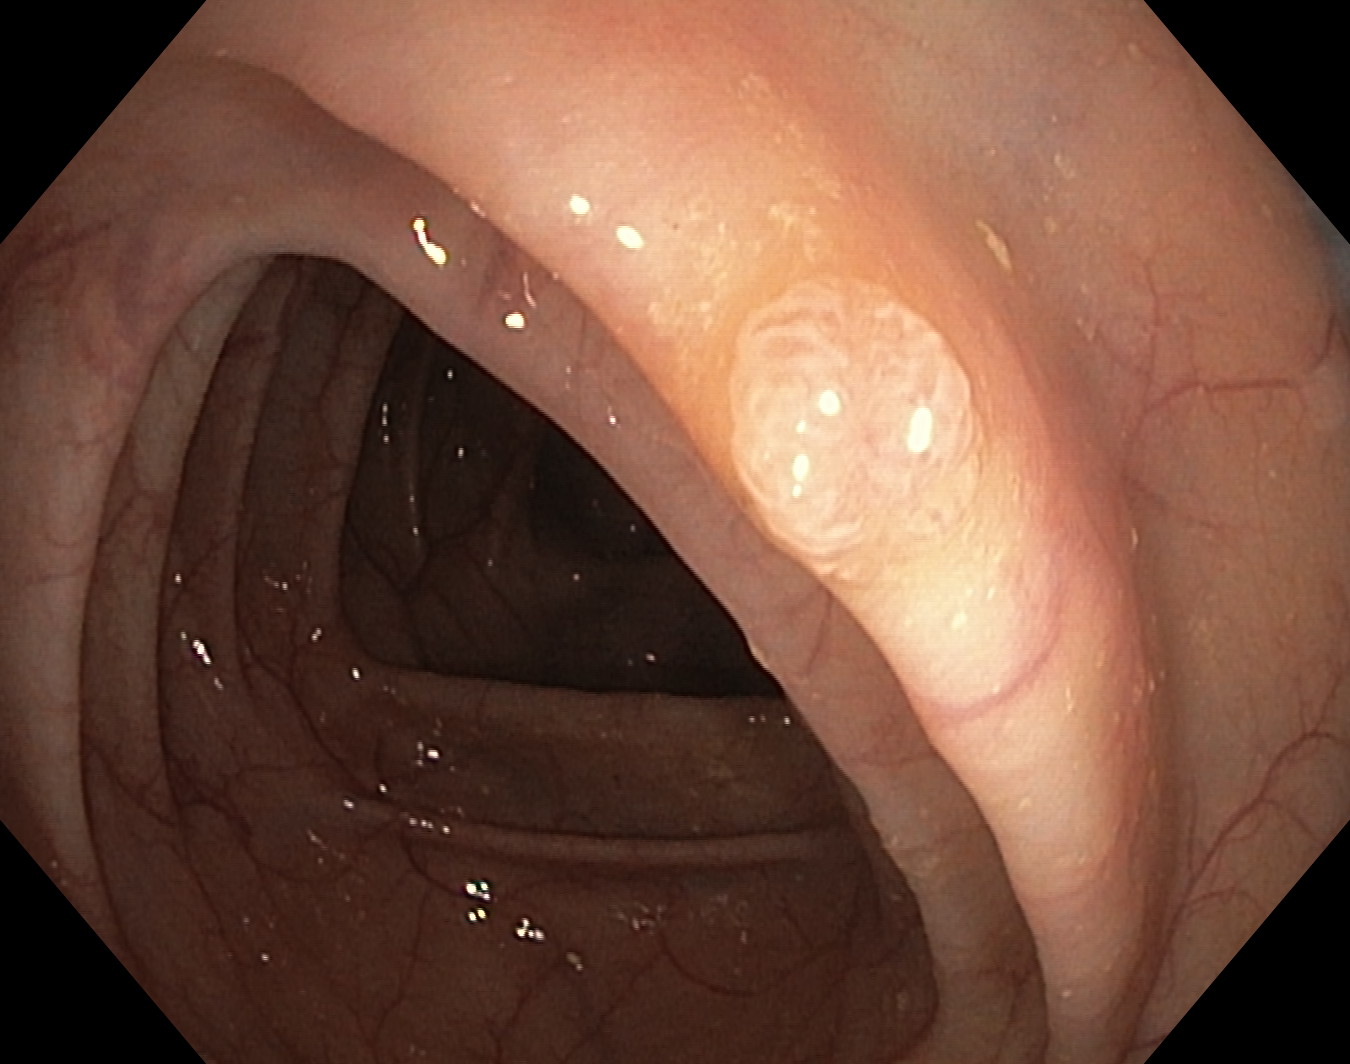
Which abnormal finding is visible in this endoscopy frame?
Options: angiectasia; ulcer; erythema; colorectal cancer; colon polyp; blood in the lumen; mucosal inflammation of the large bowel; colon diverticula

colon polyp